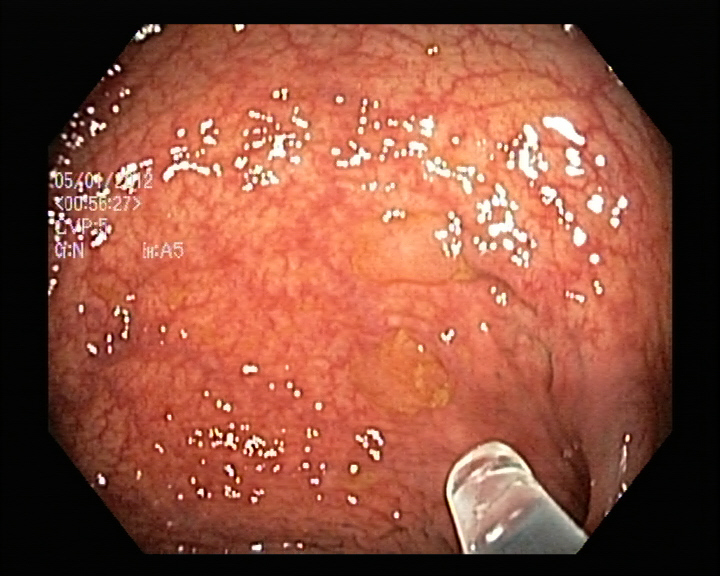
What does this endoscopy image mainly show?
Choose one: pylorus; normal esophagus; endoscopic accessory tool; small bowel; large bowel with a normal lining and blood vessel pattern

endoscopic accessory tool